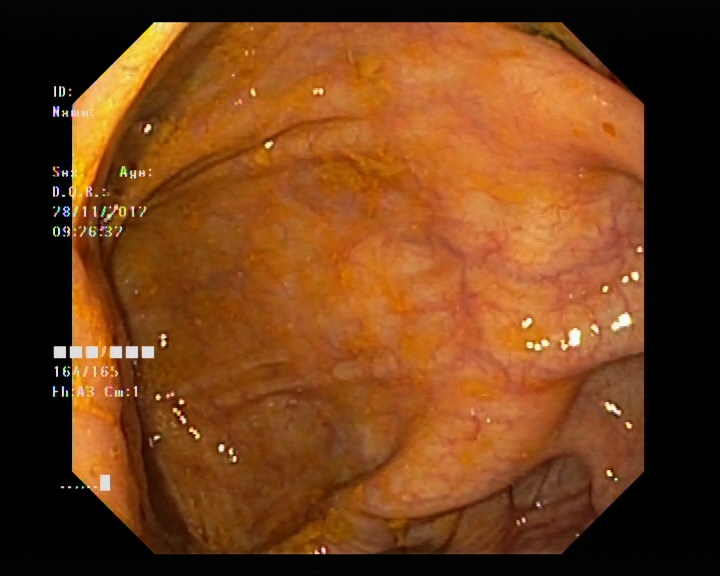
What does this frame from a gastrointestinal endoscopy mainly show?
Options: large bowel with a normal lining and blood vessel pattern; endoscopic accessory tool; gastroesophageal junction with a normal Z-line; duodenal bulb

large bowel with a normal lining and blood vessel pattern